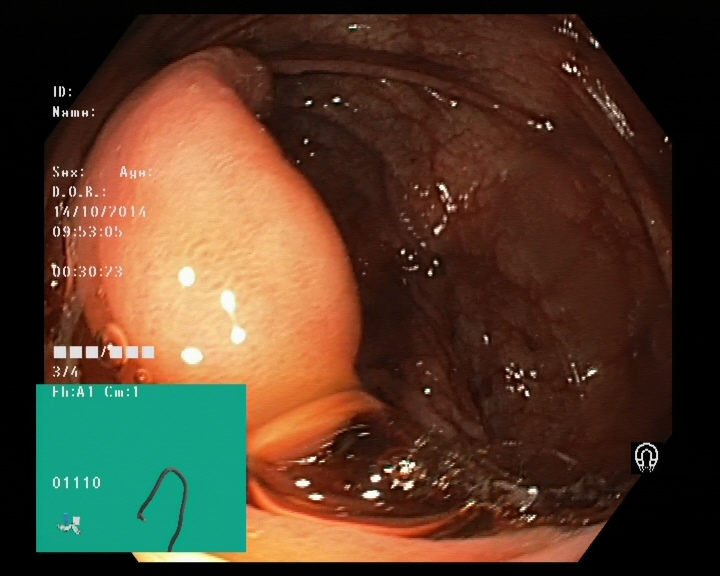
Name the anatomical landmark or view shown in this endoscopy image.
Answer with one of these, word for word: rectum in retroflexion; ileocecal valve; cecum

ileocecal valve